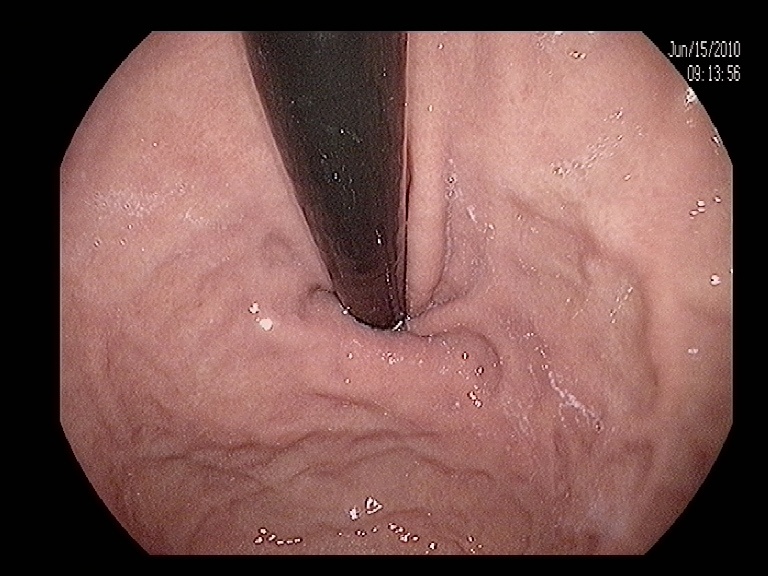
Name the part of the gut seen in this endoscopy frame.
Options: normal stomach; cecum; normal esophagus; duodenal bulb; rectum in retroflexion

normal stomach